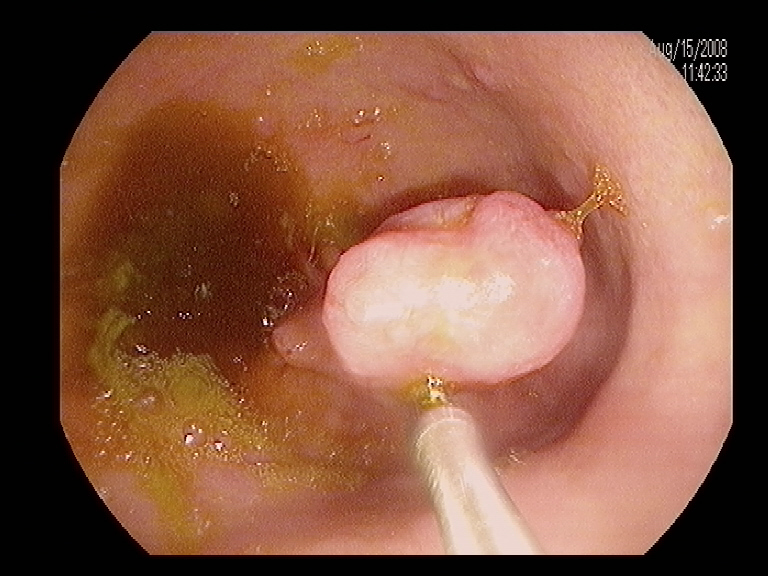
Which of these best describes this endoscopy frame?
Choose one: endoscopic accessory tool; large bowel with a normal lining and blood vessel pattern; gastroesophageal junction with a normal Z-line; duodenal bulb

endoscopic accessory tool